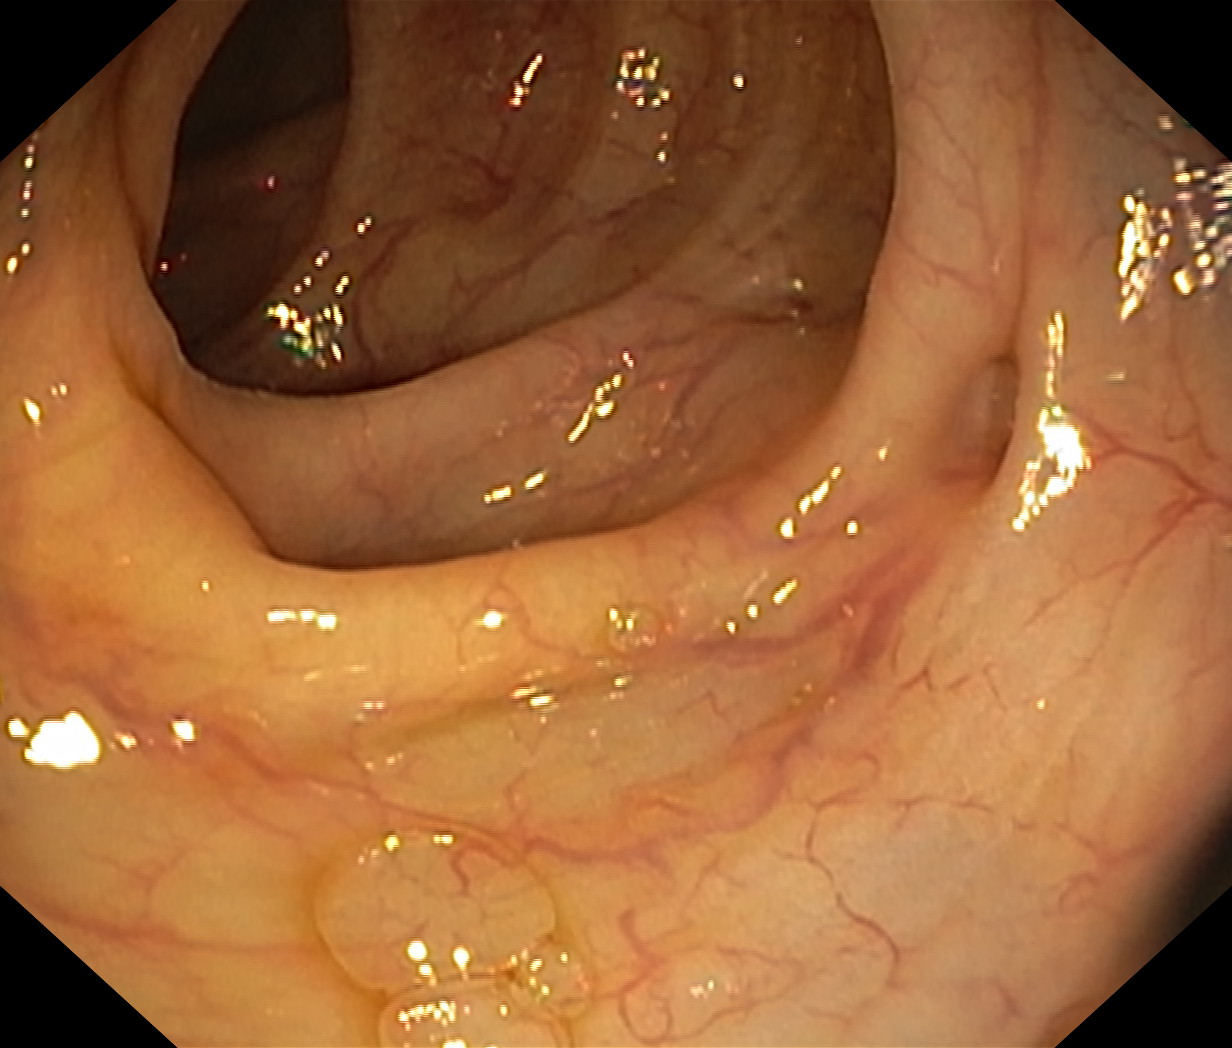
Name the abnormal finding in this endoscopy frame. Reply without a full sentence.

colon diverticula